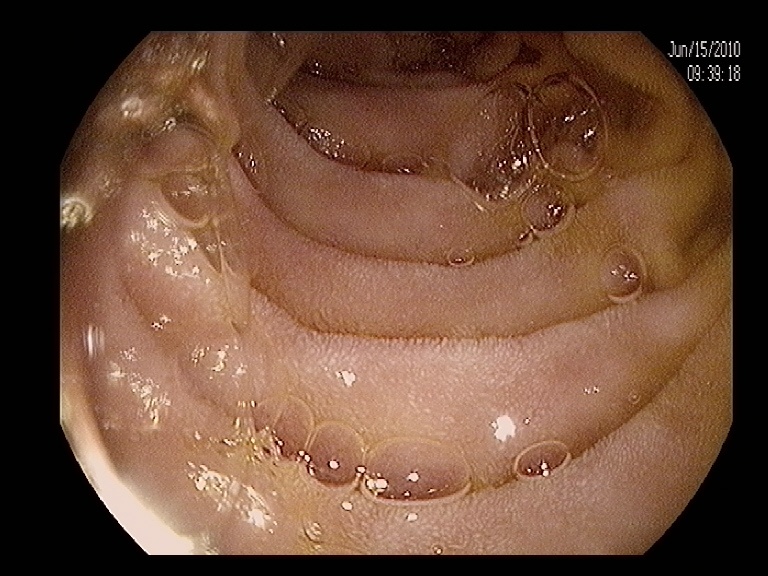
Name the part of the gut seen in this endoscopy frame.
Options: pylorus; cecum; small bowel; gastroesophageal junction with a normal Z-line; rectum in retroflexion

small bowel